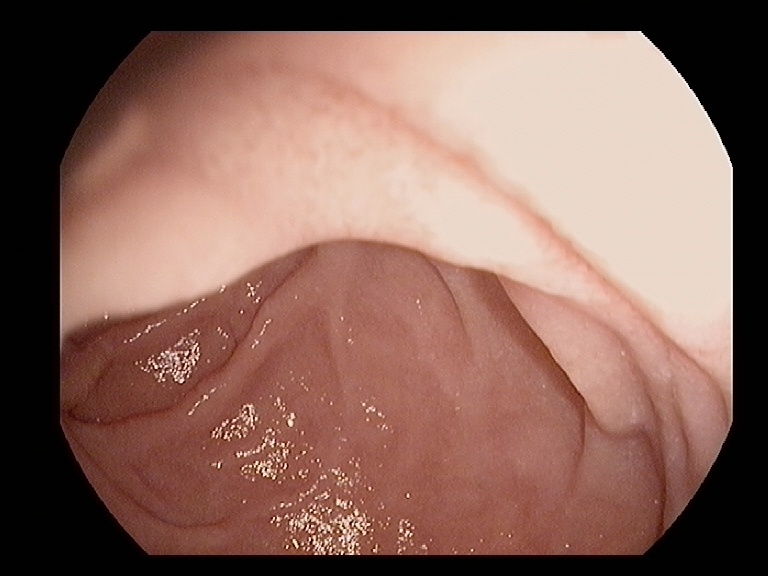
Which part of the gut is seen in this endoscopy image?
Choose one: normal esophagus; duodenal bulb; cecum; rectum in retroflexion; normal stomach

normal stomach